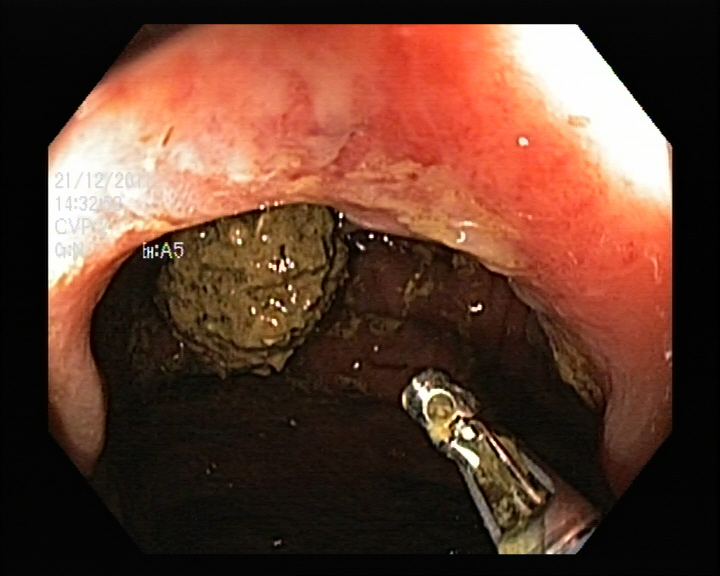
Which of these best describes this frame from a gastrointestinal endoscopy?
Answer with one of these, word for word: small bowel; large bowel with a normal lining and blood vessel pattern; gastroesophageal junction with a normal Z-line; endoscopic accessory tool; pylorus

endoscopic accessory tool